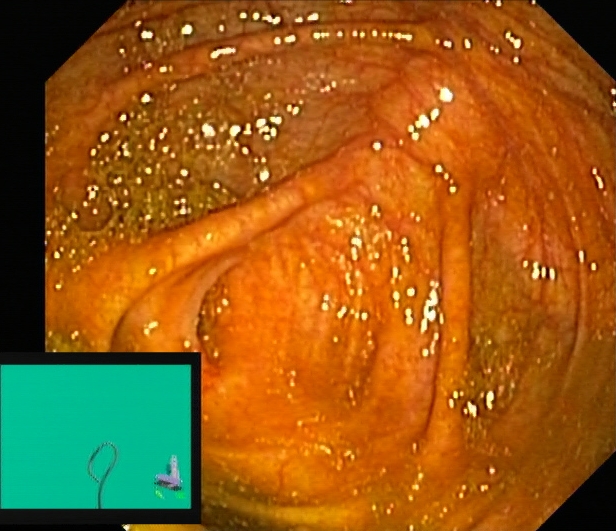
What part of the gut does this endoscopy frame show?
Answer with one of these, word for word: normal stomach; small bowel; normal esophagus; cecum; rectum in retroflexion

cecum